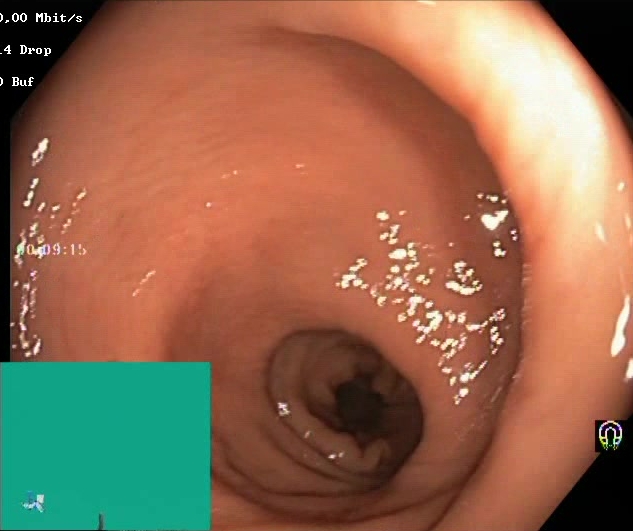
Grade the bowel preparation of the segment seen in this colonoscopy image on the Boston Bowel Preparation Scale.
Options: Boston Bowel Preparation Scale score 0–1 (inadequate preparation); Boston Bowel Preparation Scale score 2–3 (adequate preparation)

Boston Bowel Preparation Scale score 2–3 (adequate preparation)